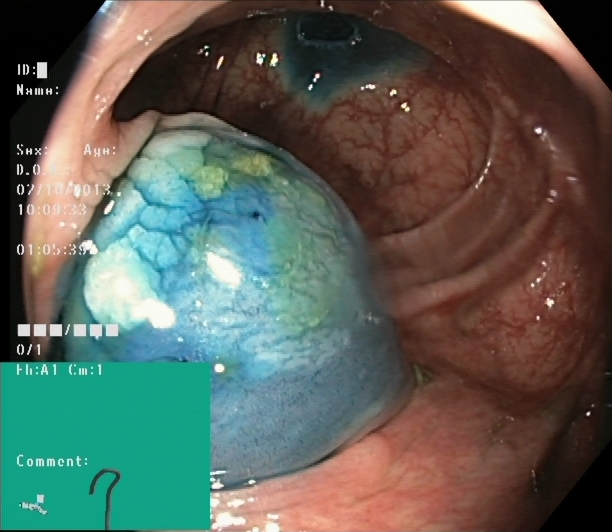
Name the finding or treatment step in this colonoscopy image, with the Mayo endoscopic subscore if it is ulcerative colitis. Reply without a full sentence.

dyed and lifted polyp (pre-resection)